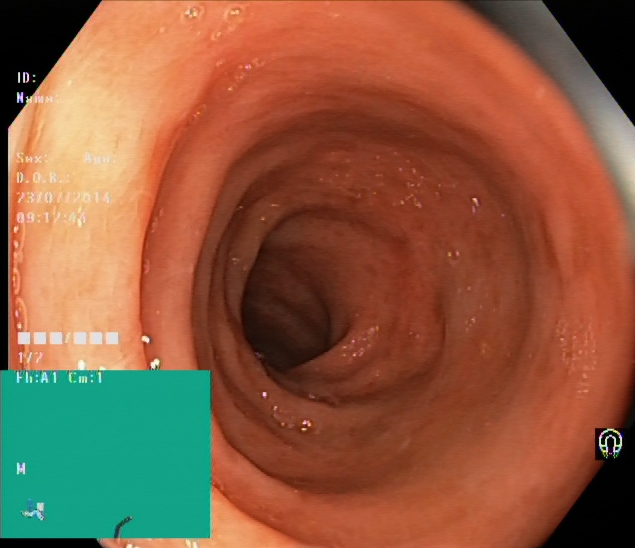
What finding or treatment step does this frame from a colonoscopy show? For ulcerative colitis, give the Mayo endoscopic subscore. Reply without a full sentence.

ulcerative colitis, Mayo endoscopic subscore 2